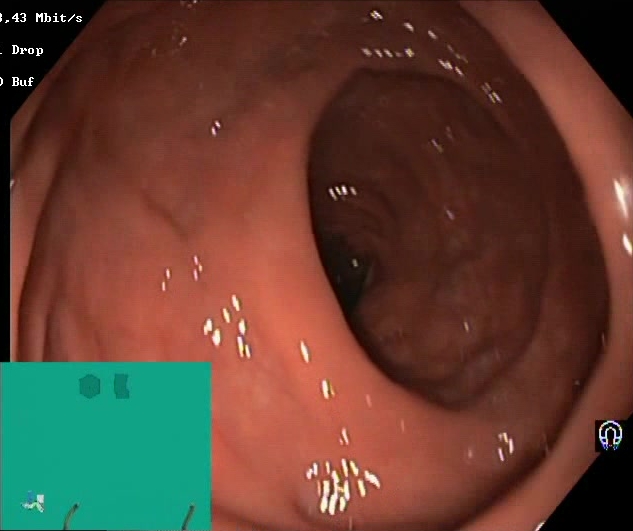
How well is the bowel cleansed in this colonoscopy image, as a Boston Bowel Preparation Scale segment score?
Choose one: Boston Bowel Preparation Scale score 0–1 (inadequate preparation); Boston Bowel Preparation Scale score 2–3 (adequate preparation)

Boston Bowel Preparation Scale score 2–3 (adequate preparation)